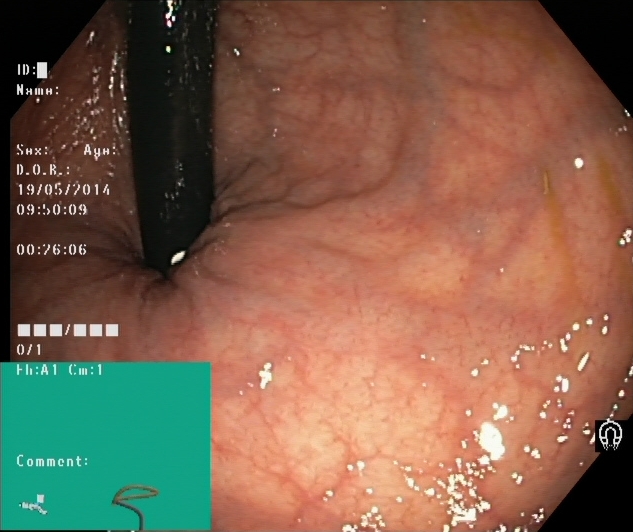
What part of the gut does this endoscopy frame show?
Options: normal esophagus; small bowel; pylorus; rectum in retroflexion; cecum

rectum in retroflexion